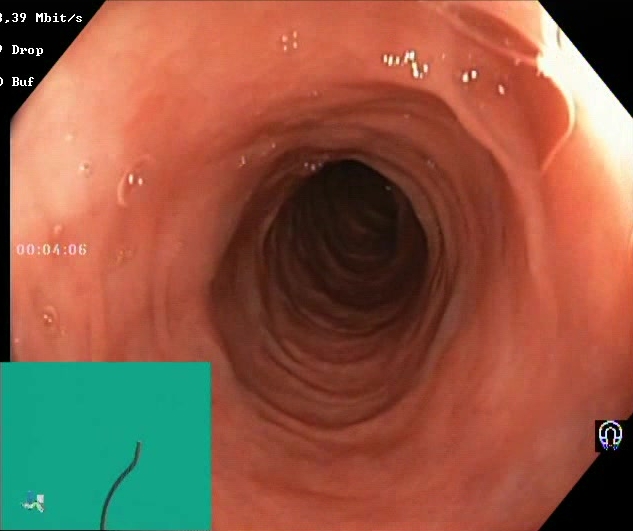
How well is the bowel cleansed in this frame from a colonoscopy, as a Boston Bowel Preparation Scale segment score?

Boston Bowel Preparation Scale score 2–3 (adequate preparation)